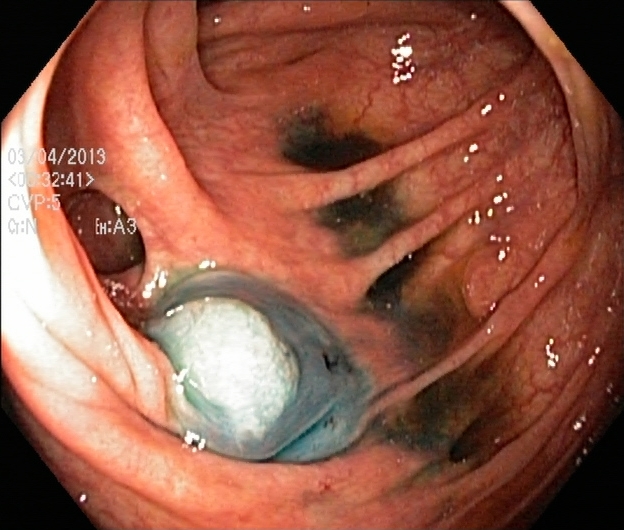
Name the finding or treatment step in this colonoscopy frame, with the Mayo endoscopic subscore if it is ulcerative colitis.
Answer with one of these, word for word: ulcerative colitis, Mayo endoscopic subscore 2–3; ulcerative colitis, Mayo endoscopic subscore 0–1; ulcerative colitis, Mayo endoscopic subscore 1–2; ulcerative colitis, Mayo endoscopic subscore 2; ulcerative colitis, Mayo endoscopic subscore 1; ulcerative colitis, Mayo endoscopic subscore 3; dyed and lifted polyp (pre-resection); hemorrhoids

dyed and lifted polyp (pre-resection)